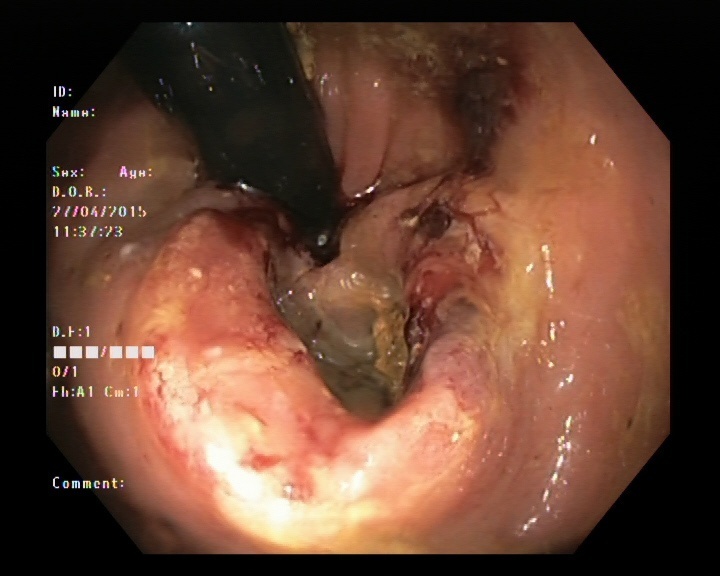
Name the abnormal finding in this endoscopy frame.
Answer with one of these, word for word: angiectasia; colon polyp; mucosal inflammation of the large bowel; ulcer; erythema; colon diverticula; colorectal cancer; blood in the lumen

colorectal cancer